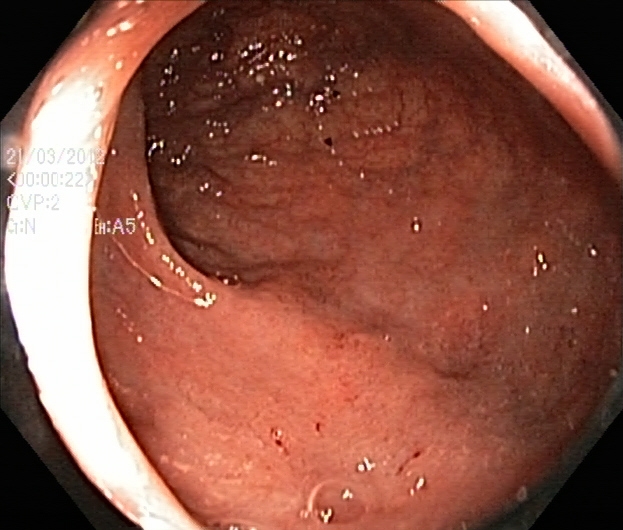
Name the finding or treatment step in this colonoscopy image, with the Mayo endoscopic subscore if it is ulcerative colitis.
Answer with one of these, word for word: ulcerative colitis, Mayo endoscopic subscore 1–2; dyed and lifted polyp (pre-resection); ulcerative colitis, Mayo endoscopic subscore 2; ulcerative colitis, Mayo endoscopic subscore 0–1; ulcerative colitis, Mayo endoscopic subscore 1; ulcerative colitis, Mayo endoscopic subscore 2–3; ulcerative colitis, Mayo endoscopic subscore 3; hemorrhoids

ulcerative colitis, Mayo endoscopic subscore 1